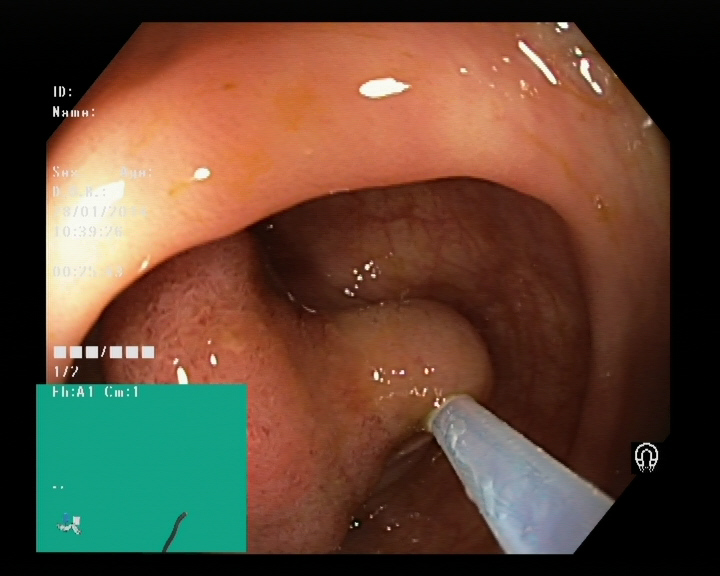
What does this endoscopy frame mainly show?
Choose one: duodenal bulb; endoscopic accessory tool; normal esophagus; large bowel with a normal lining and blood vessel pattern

endoscopic accessory tool